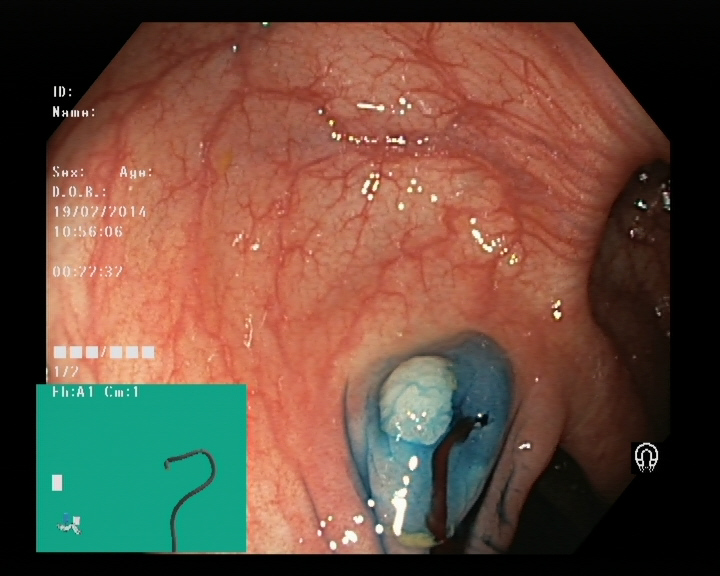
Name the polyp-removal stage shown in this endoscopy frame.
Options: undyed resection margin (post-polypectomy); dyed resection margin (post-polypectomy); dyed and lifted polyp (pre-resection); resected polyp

dyed and lifted polyp (pre-resection)